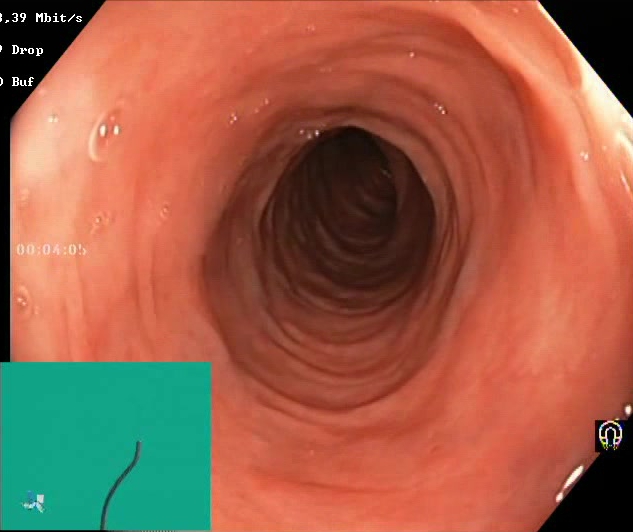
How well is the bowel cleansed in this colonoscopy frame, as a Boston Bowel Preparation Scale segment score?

Boston Bowel Preparation Scale score 2–3 (adequate preparation)